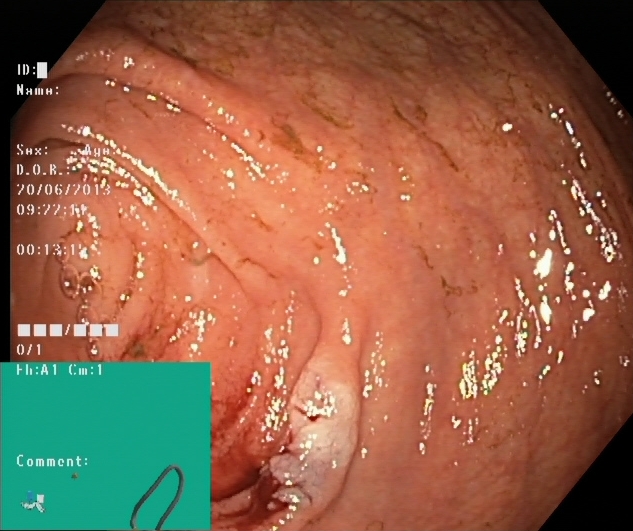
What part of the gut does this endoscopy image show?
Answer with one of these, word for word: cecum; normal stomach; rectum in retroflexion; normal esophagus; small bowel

cecum